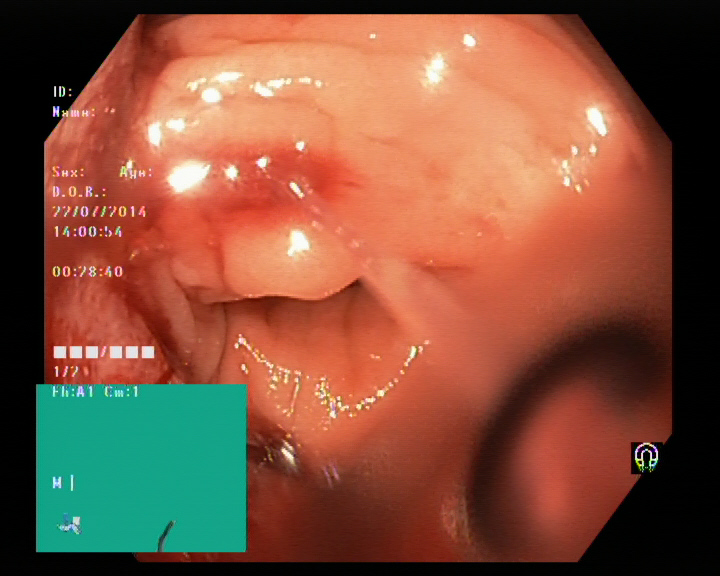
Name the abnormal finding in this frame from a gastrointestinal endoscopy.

blood in the lumen